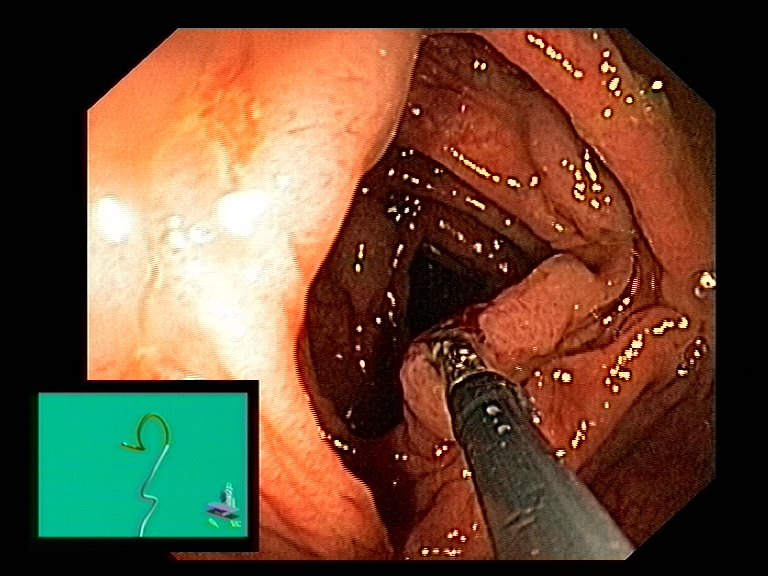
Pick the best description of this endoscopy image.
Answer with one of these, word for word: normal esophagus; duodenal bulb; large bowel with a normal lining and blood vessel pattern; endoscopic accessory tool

endoscopic accessory tool